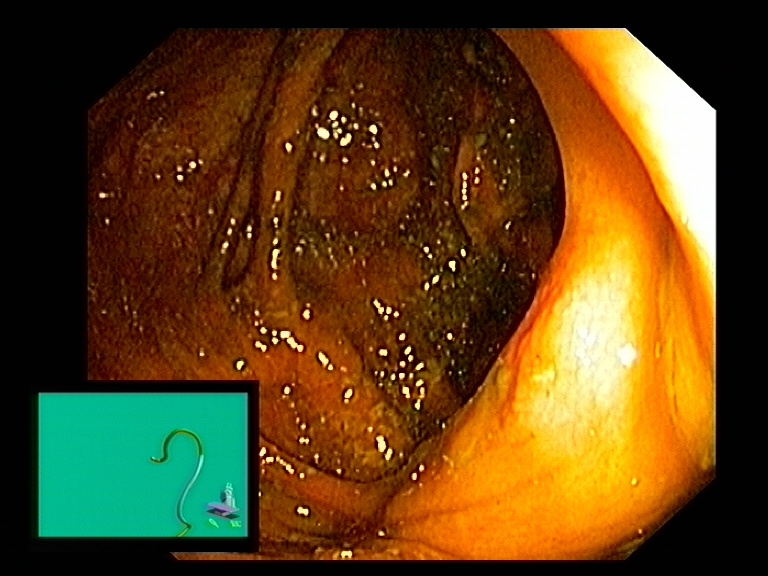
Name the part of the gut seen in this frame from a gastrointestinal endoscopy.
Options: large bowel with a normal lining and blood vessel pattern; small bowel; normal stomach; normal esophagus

large bowel with a normal lining and blood vessel pattern